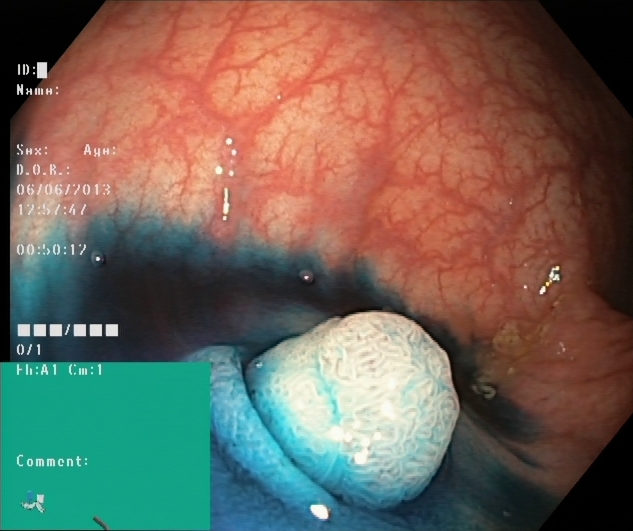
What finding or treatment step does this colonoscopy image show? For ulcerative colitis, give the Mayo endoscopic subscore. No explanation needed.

dyed and lifted polyp (pre-resection)